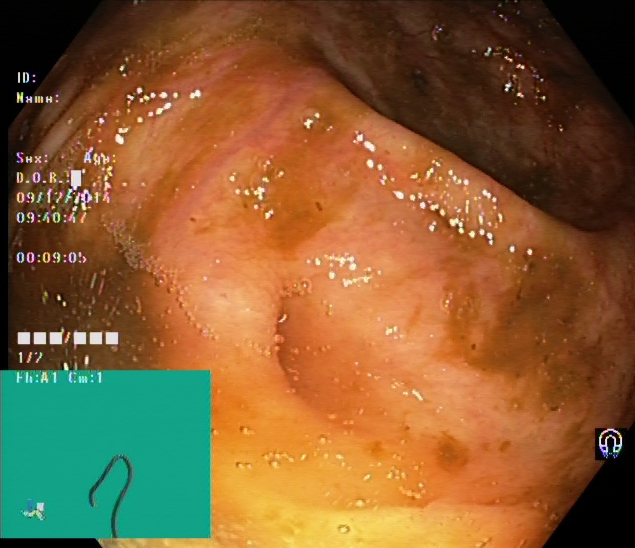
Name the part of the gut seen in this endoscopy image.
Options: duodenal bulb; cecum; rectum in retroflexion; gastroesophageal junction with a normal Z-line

cecum